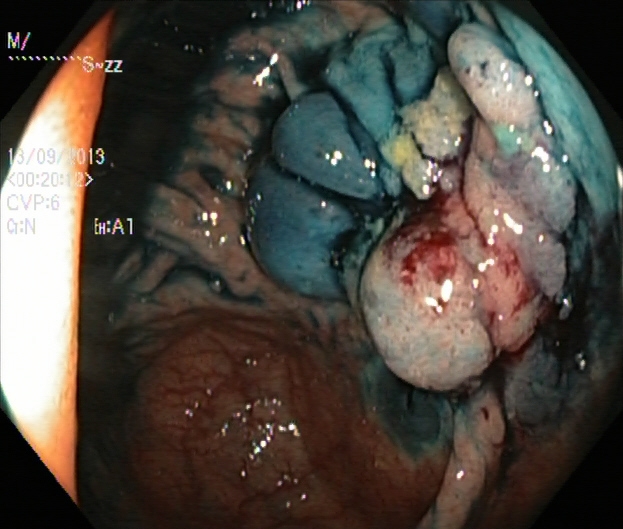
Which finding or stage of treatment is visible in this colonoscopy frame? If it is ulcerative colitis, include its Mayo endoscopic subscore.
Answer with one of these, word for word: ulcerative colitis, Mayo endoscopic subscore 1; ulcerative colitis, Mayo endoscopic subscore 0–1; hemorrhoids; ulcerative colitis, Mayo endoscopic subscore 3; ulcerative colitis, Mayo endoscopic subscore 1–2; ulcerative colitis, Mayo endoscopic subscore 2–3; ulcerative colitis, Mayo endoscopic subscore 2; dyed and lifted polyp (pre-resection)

dyed and lifted polyp (pre-resection)